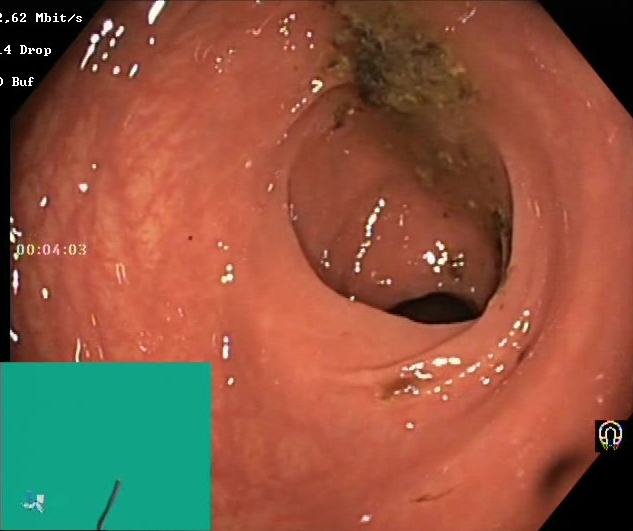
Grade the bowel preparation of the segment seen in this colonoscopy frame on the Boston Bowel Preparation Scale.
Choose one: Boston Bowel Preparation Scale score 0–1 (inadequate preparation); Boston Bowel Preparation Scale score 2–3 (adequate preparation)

Boston Bowel Preparation Scale score 0–1 (inadequate preparation)